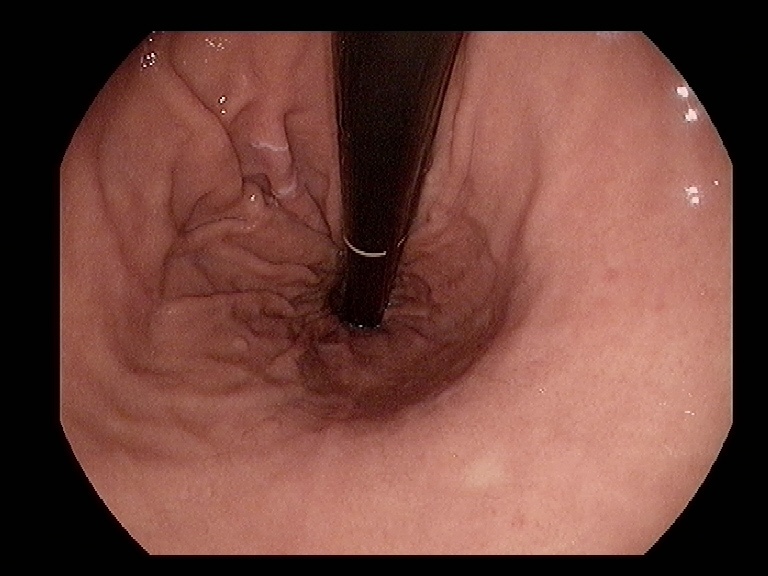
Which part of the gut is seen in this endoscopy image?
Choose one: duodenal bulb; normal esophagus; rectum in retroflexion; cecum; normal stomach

normal stomach